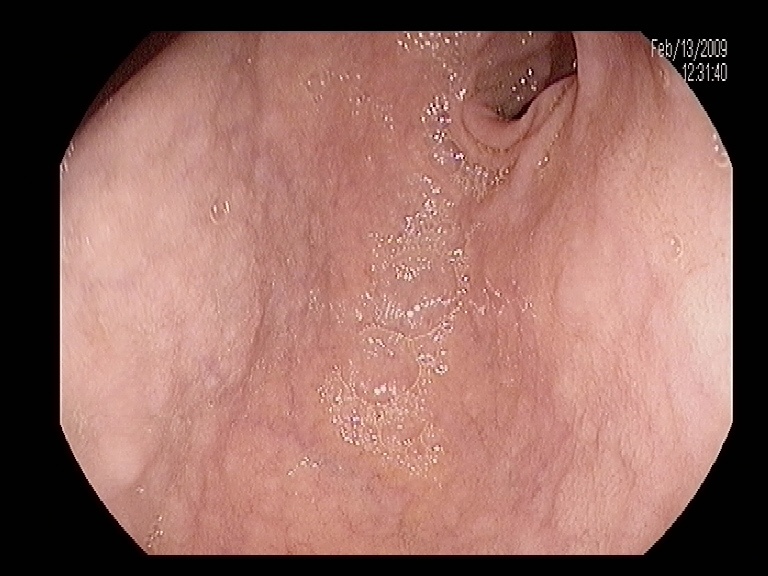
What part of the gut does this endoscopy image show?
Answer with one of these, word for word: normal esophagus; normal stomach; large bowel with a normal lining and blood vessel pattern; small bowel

normal stomach